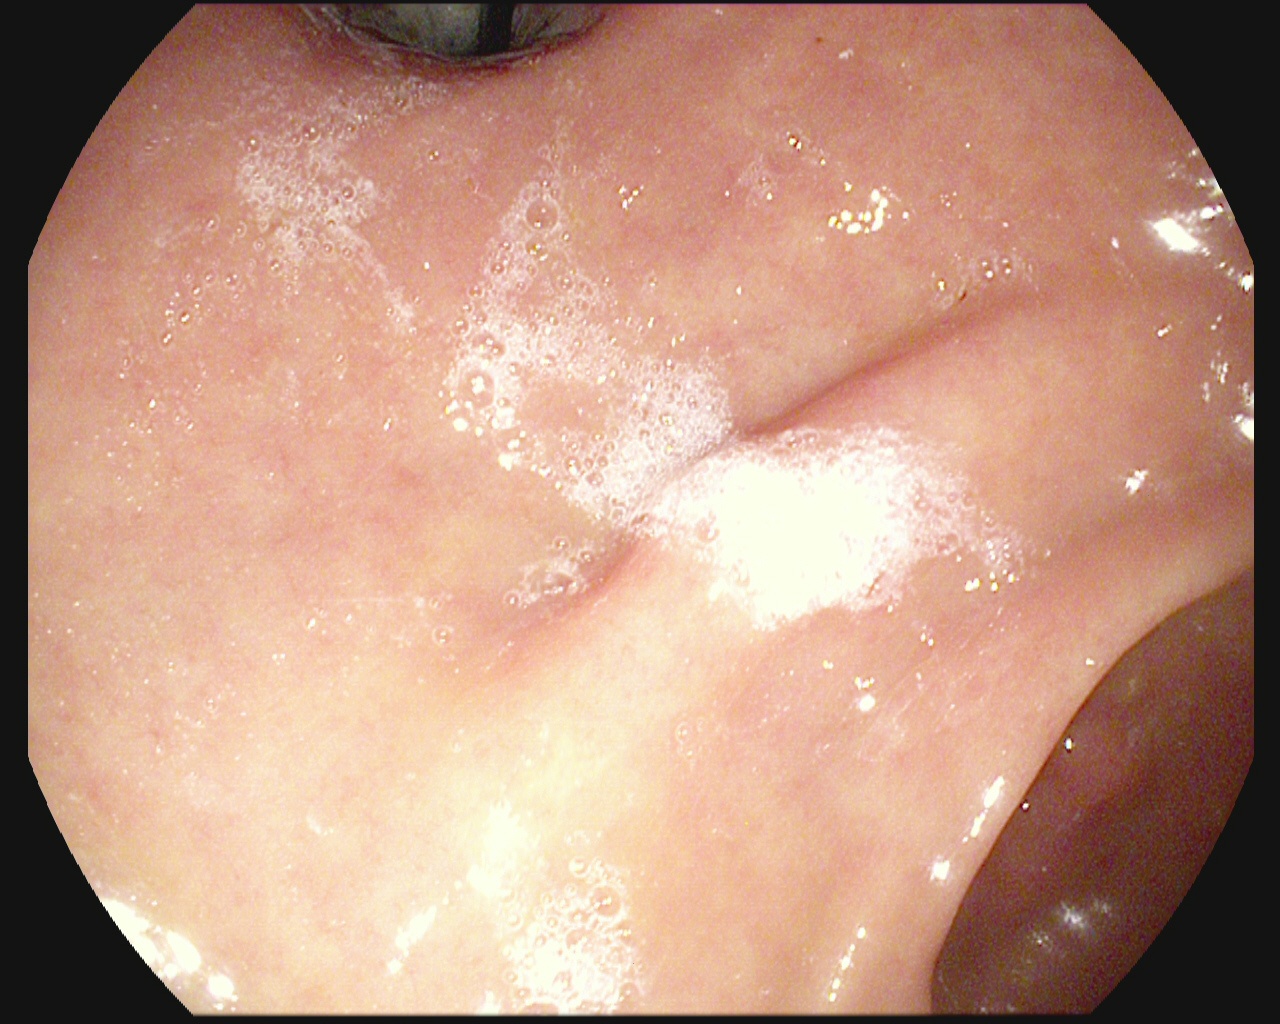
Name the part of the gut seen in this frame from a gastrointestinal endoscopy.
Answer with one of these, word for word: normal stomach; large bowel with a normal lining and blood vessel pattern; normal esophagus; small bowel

normal stomach